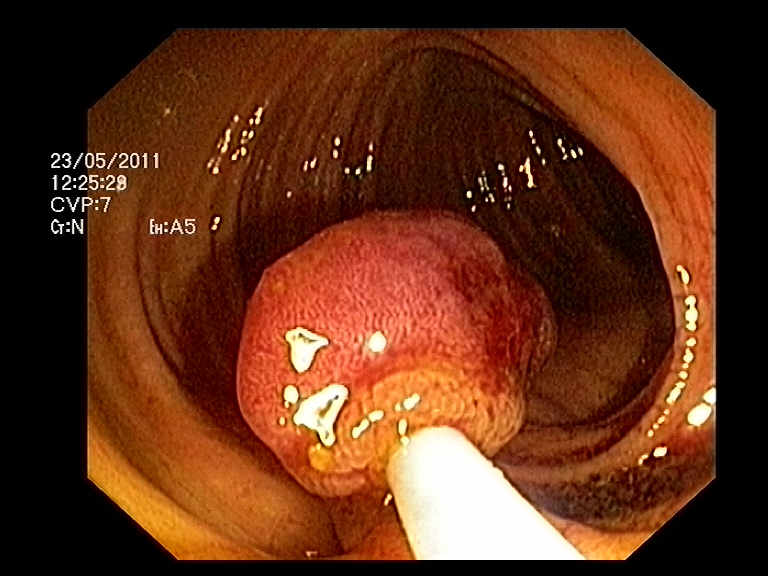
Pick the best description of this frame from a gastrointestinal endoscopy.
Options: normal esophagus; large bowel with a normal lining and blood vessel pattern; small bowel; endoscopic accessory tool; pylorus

endoscopic accessory tool